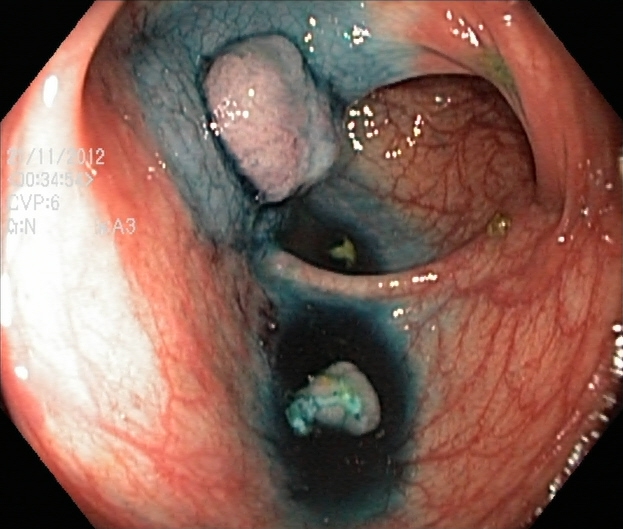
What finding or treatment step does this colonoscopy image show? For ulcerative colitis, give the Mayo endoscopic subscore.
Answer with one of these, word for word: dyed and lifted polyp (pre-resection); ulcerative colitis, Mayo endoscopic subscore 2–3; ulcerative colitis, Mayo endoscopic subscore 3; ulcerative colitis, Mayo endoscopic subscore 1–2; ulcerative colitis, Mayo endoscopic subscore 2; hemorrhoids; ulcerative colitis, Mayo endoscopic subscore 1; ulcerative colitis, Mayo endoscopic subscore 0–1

dyed and lifted polyp (pre-resection)